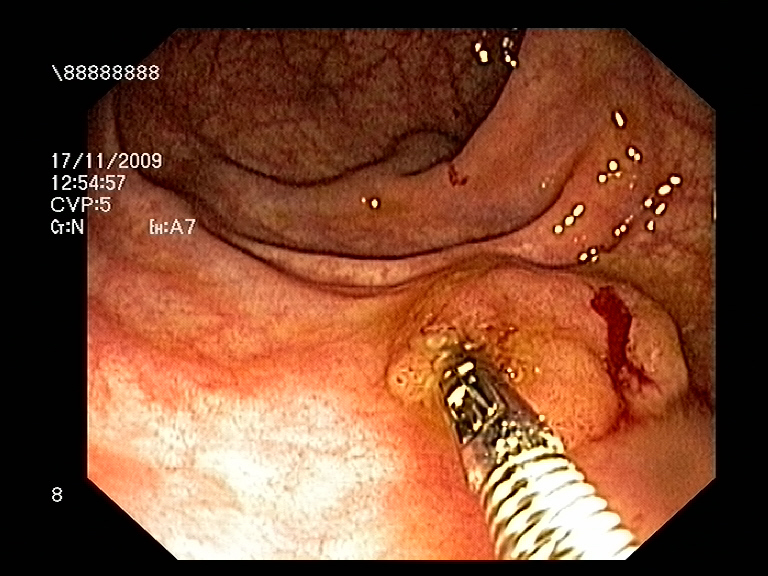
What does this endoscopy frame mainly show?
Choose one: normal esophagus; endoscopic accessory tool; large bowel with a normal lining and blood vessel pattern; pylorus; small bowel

endoscopic accessory tool